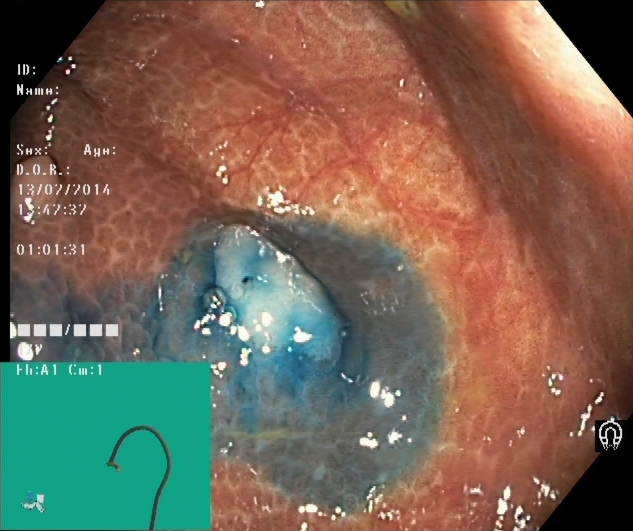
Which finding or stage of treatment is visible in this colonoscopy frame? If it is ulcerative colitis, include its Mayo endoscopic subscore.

dyed and lifted polyp (pre-resection)